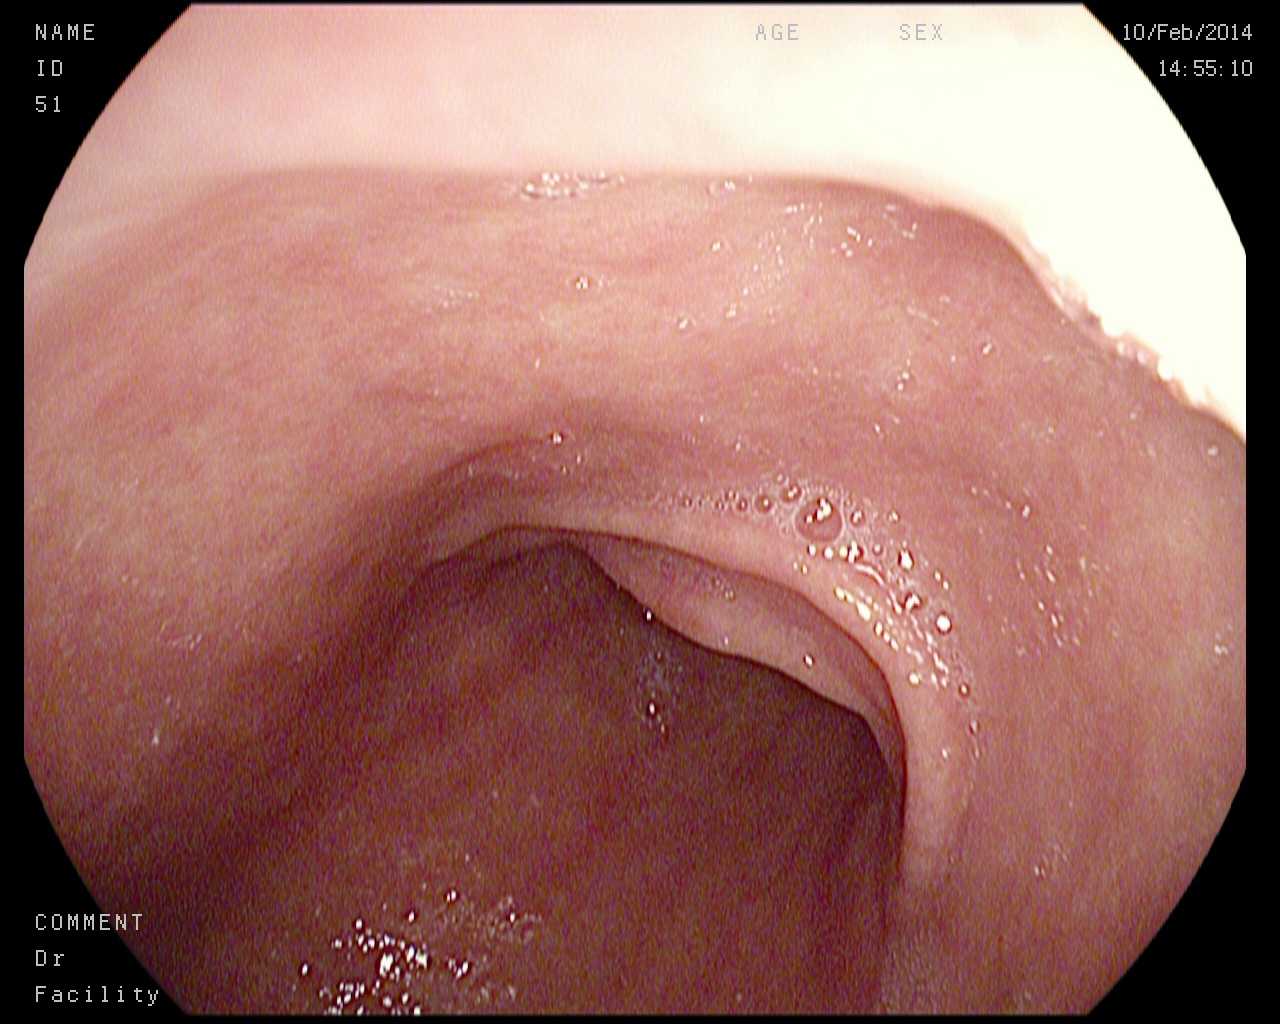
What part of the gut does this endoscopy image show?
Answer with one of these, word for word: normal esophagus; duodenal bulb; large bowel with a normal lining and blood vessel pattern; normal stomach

normal stomach